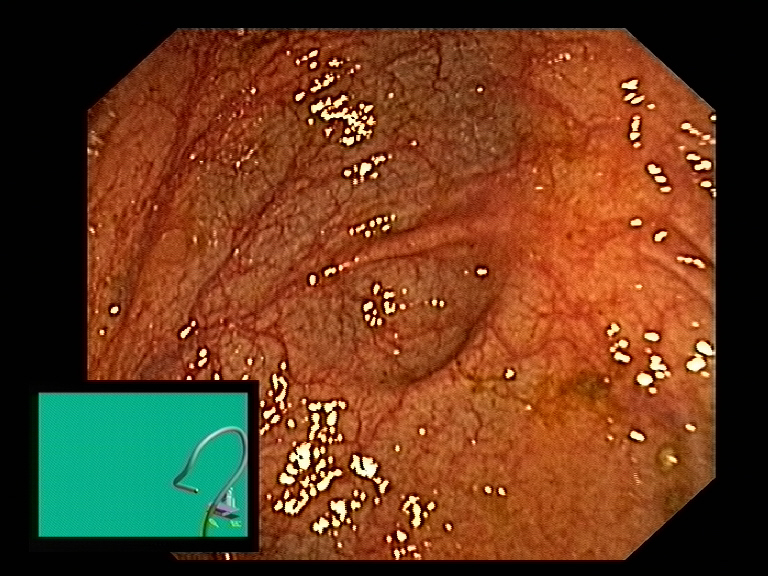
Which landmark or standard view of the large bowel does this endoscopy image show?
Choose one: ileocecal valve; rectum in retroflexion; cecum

cecum